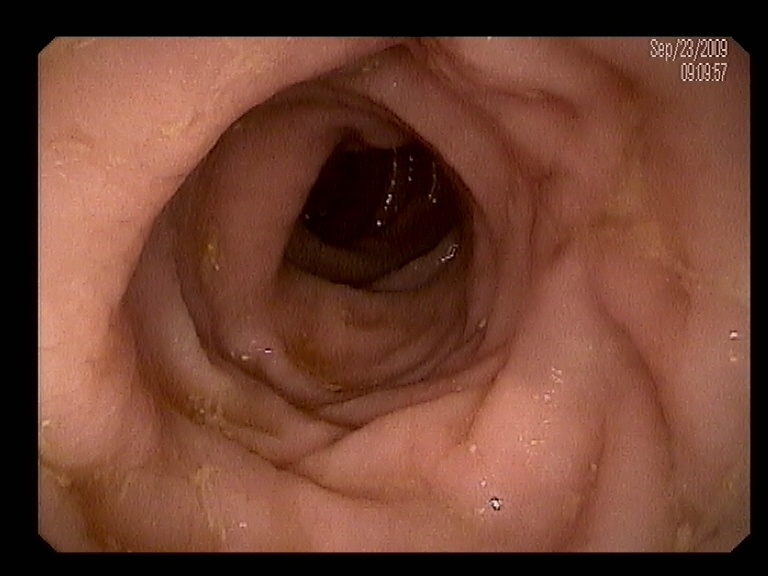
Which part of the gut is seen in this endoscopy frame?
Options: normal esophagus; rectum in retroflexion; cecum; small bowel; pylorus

small bowel